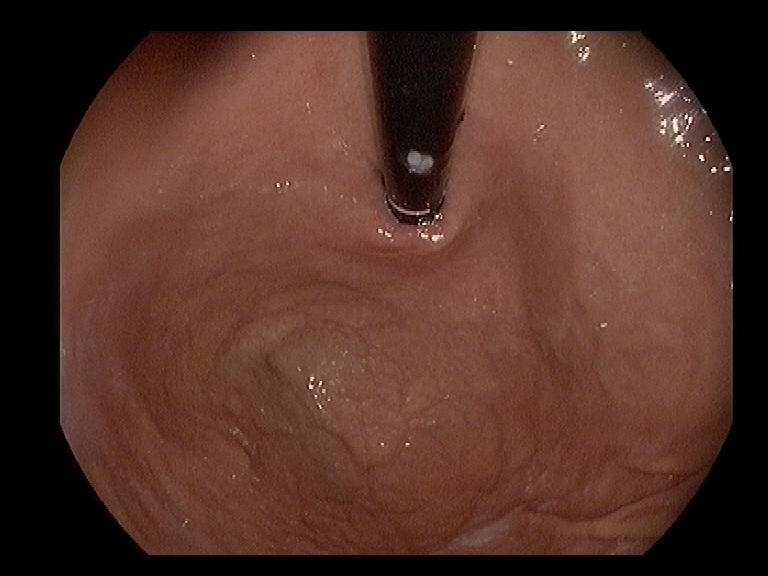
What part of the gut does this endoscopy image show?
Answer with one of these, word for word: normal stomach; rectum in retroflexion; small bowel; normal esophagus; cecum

normal stomach